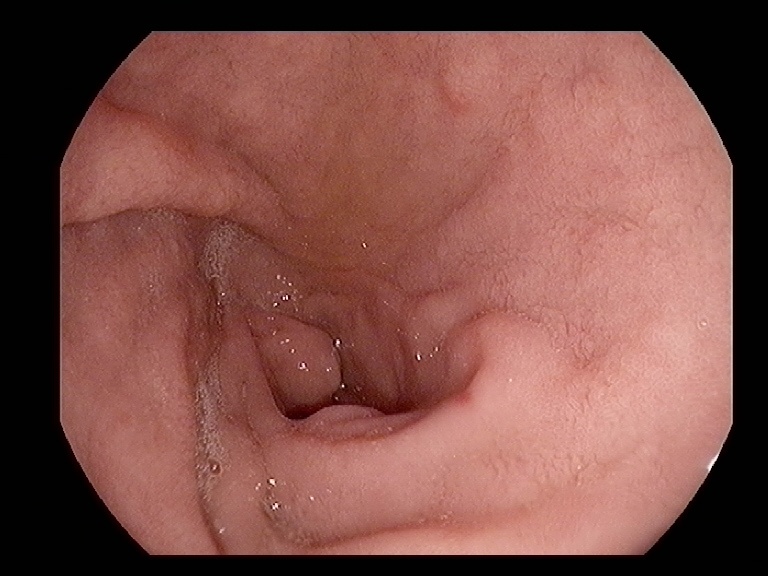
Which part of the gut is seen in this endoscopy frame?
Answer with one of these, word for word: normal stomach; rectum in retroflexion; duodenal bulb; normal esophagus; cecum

normal stomach